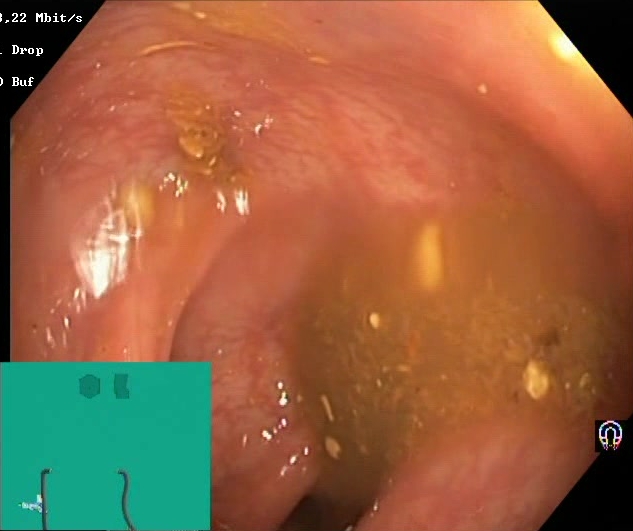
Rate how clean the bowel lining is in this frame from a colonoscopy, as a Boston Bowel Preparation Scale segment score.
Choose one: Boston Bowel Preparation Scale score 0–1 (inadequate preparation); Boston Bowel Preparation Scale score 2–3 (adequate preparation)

Boston Bowel Preparation Scale score 0–1 (inadequate preparation)